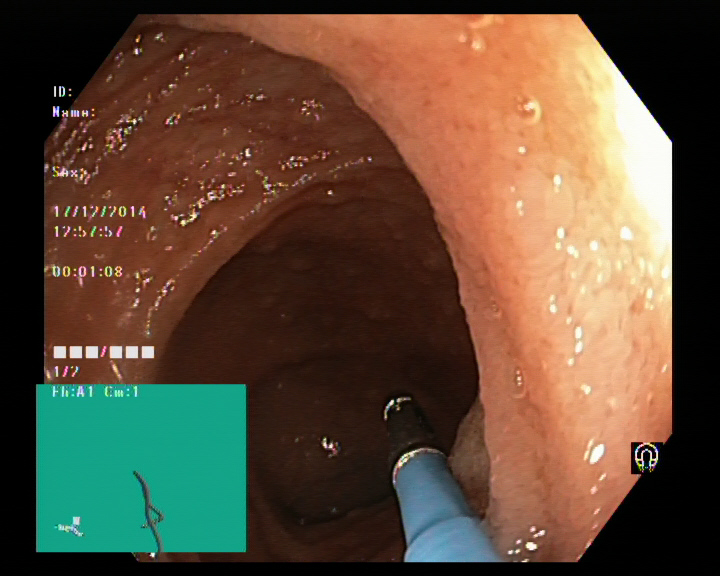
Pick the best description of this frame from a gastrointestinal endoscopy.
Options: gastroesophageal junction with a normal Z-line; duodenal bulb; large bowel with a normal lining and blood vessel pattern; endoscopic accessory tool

endoscopic accessory tool